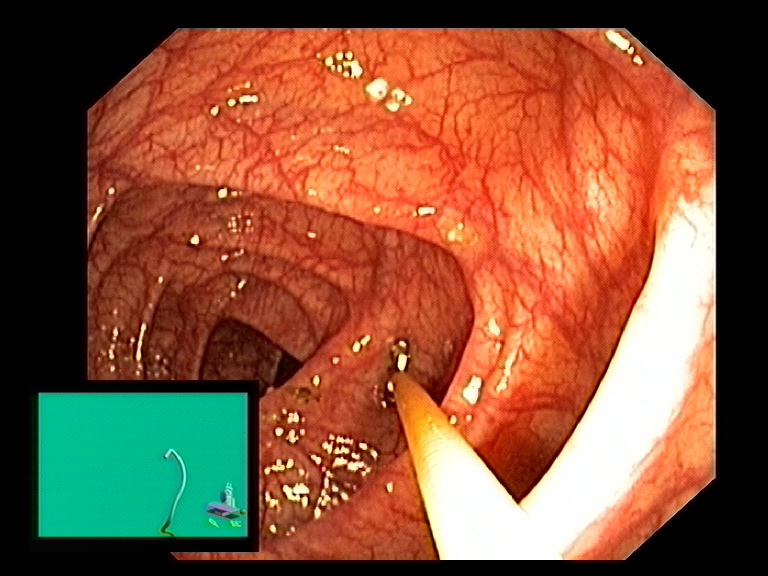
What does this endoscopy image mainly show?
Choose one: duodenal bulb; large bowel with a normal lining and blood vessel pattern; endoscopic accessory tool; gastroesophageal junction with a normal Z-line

endoscopic accessory tool